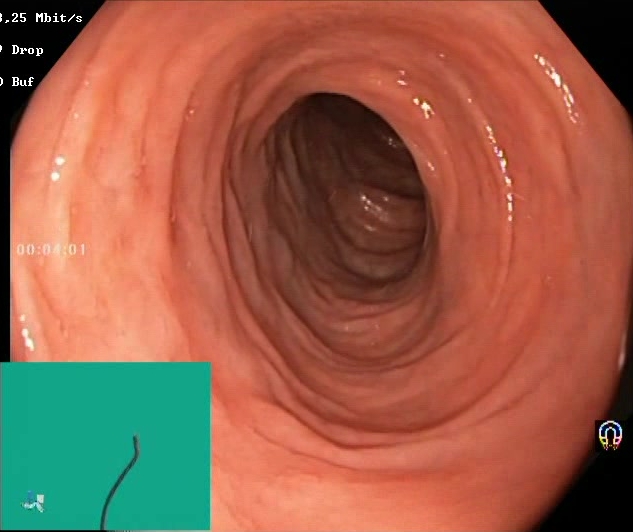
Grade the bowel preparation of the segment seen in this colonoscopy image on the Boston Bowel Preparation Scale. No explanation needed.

Boston Bowel Preparation Scale score 2–3 (adequate preparation)